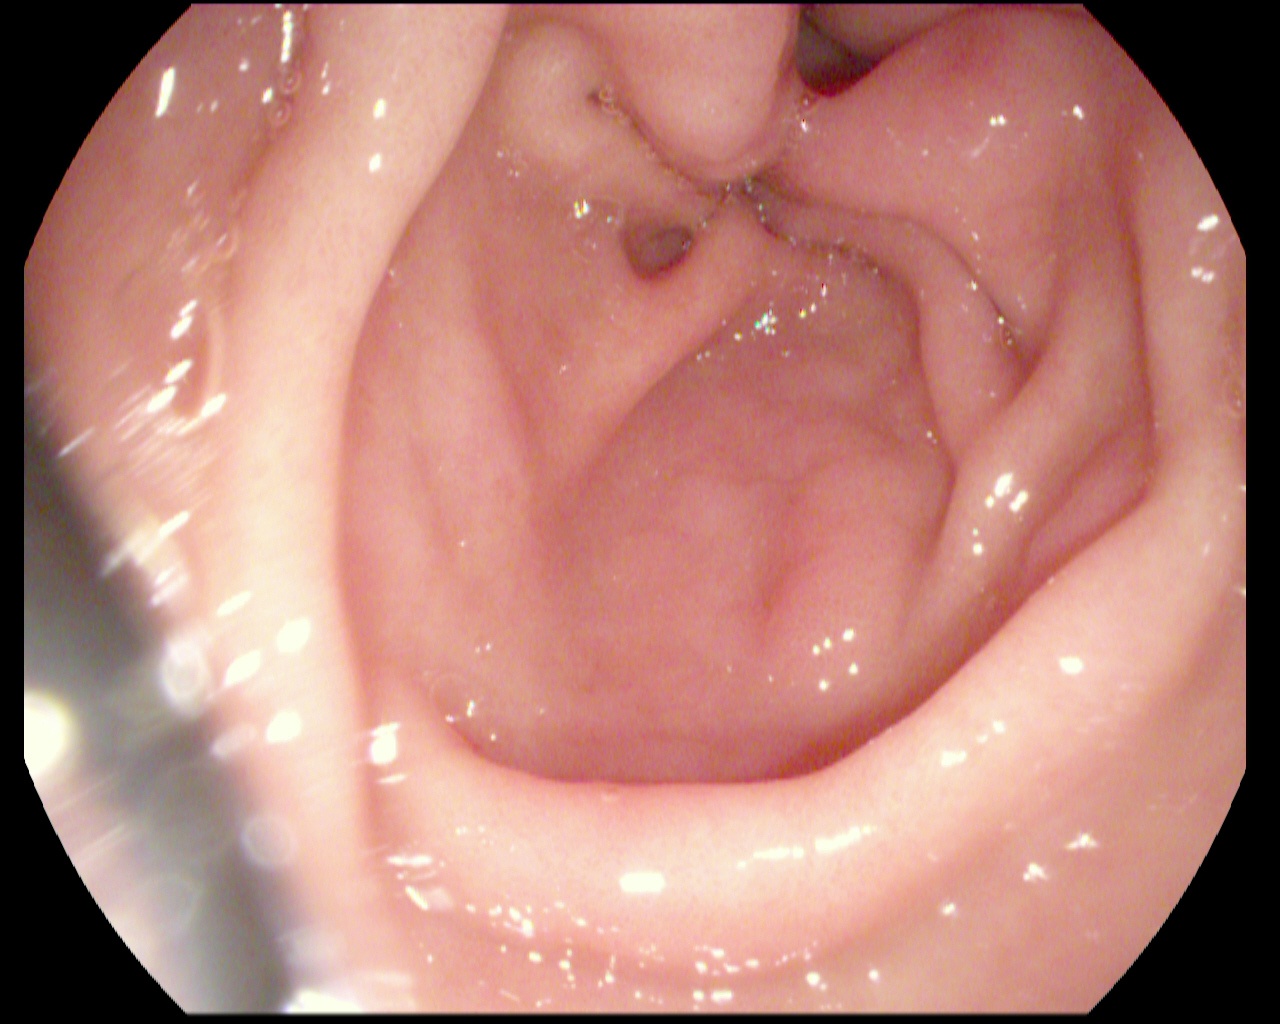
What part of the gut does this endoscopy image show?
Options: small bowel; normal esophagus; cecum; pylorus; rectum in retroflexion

pylorus